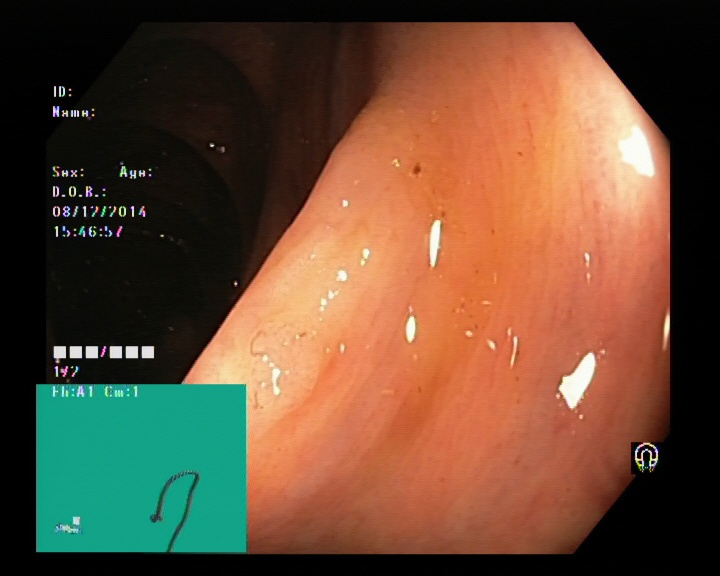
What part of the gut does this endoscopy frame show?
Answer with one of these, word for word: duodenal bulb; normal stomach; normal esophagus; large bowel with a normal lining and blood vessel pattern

large bowel with a normal lining and blood vessel pattern